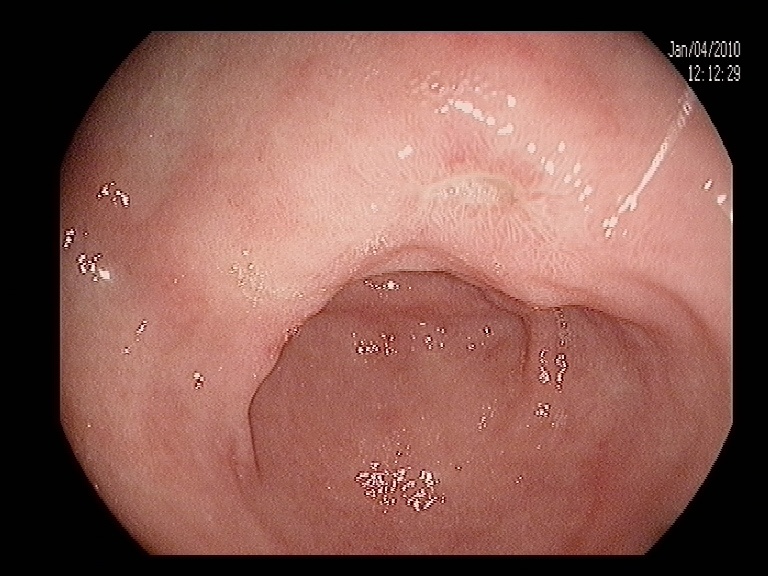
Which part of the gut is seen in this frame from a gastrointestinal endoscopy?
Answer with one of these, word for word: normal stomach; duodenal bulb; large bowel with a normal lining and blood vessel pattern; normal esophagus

normal stomach